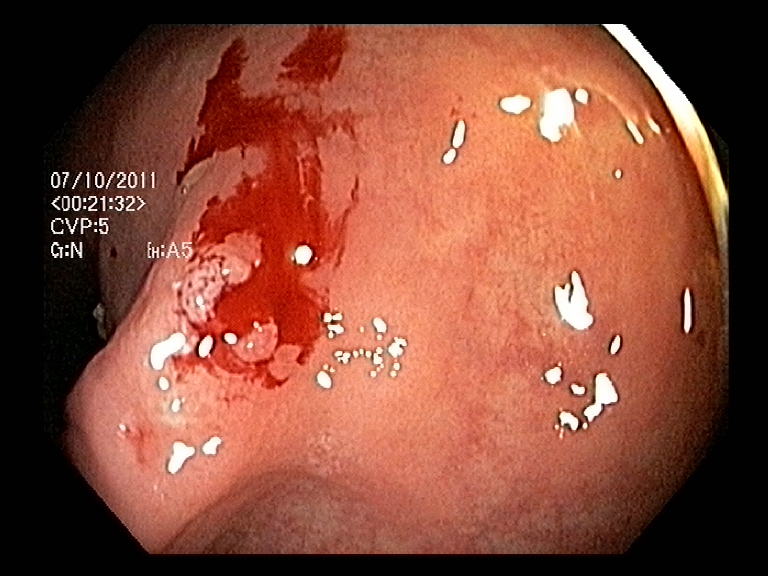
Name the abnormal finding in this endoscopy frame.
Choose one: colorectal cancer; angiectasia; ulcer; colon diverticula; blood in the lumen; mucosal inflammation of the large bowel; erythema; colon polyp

blood in the lumen